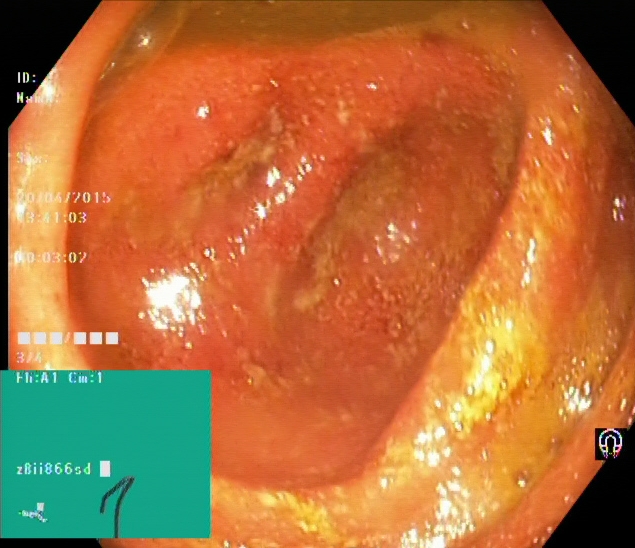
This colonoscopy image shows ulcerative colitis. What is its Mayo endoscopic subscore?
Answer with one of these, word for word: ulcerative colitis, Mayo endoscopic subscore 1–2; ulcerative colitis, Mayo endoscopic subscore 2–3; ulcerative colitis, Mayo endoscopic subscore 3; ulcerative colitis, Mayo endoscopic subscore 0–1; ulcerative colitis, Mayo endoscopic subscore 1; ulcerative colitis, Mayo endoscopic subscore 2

ulcerative colitis, Mayo endoscopic subscore 2